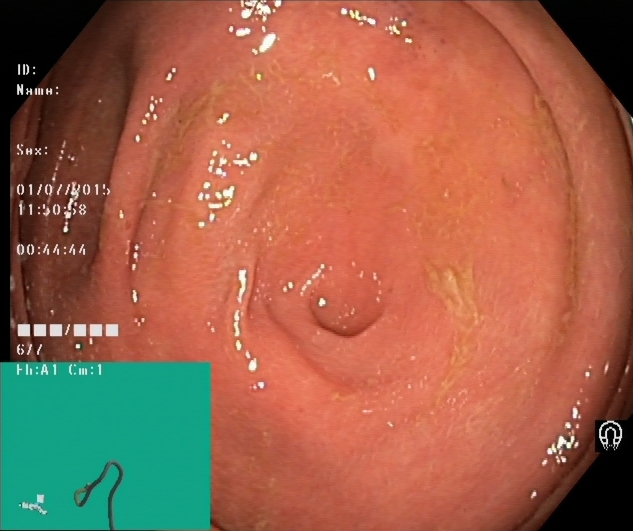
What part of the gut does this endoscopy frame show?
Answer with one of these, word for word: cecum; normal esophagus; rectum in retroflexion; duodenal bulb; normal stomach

cecum